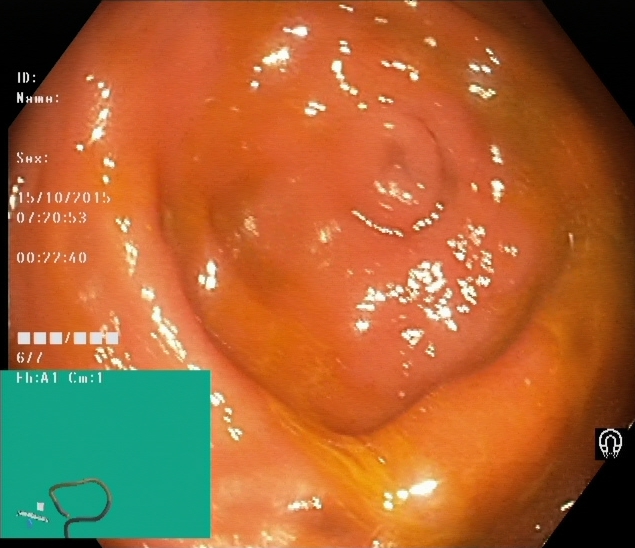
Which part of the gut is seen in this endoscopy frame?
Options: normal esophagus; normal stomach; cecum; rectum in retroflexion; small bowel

cecum